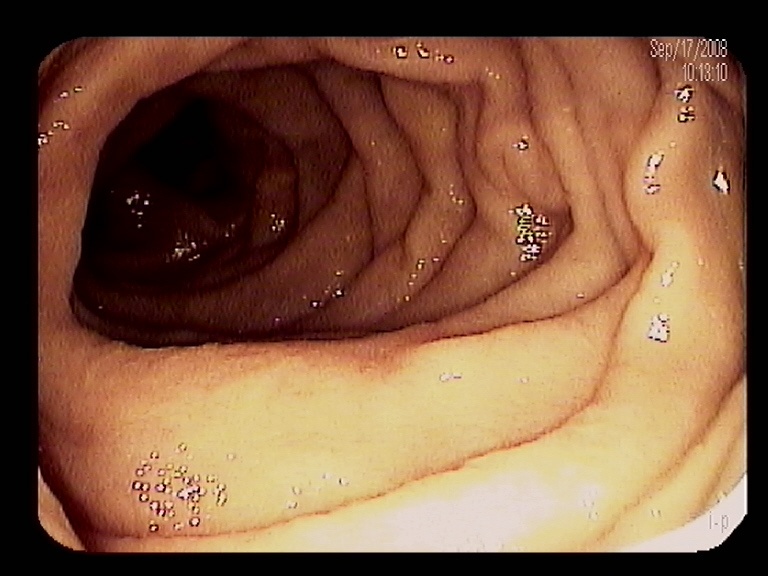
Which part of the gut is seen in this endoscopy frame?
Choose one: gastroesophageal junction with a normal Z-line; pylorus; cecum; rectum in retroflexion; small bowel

small bowel